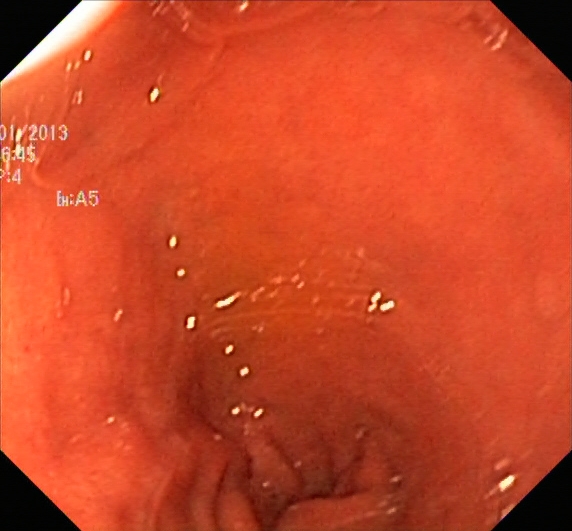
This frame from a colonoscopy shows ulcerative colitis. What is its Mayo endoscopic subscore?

ulcerative colitis, Mayo endoscopic subscore 2